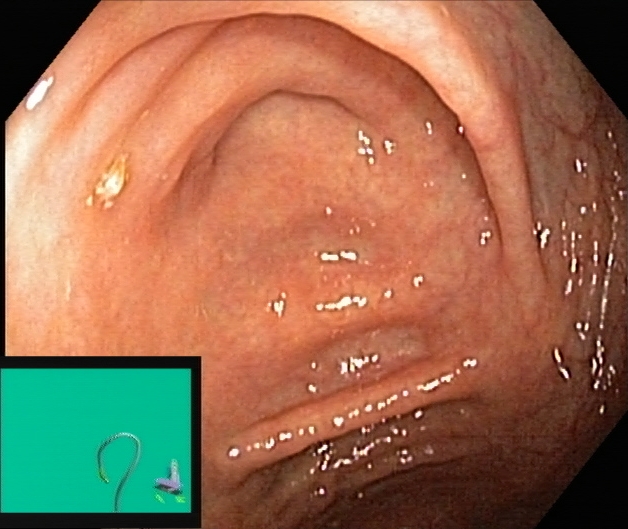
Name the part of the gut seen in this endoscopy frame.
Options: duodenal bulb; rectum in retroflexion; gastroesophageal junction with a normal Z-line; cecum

cecum